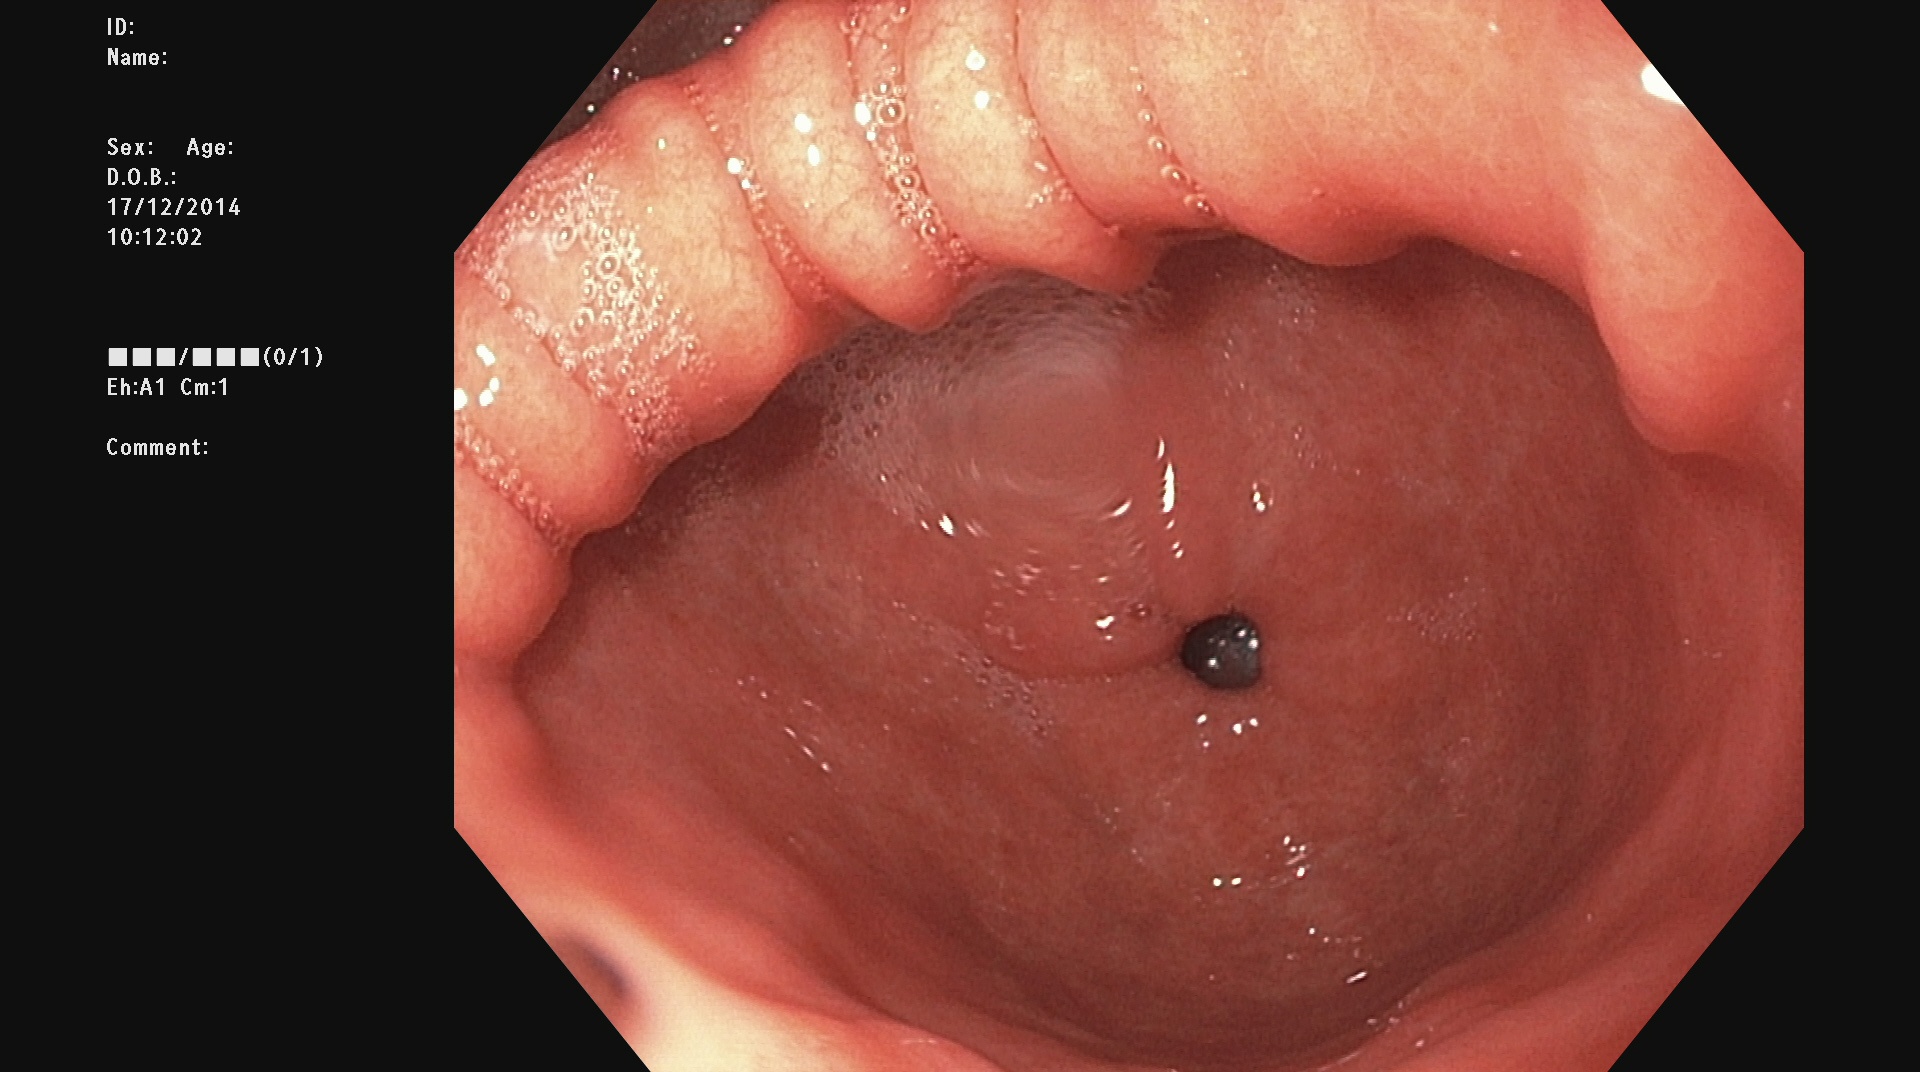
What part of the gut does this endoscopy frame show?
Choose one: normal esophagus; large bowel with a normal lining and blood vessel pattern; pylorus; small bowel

pylorus